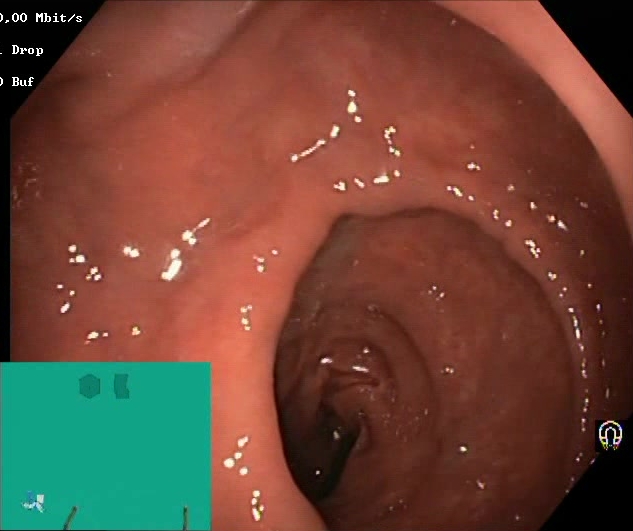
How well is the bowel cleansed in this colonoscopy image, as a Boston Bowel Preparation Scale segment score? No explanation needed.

Boston Bowel Preparation Scale score 2–3 (adequate preparation)